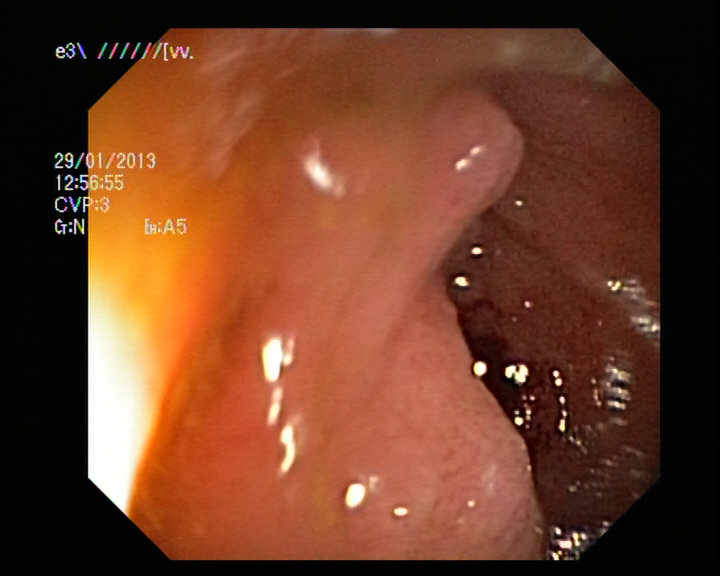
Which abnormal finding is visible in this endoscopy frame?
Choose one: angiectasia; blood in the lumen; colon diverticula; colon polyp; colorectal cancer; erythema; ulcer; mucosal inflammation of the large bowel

colon polyp